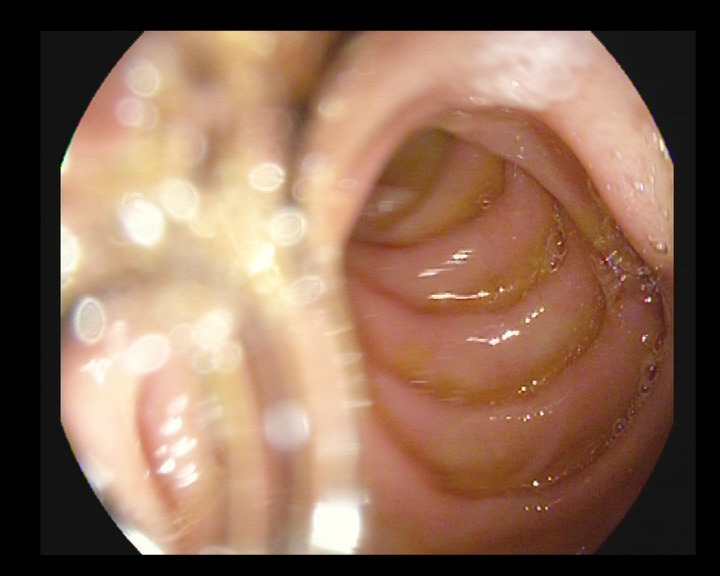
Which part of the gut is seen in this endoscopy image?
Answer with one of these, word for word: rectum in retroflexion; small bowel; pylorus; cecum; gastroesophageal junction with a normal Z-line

small bowel